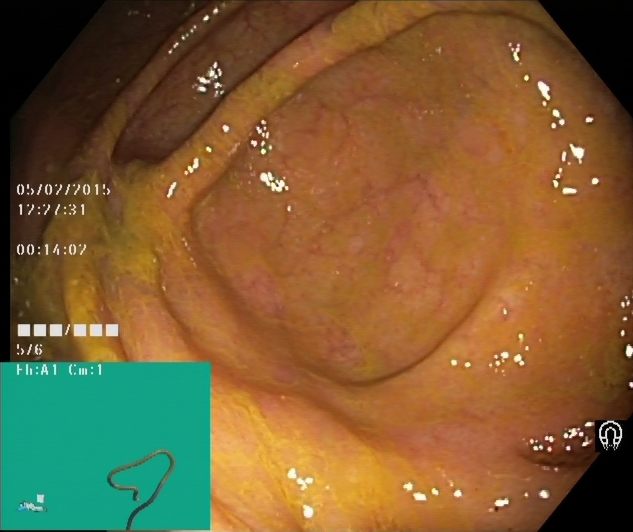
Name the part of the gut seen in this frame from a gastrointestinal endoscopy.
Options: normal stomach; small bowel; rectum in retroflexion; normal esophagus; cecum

cecum